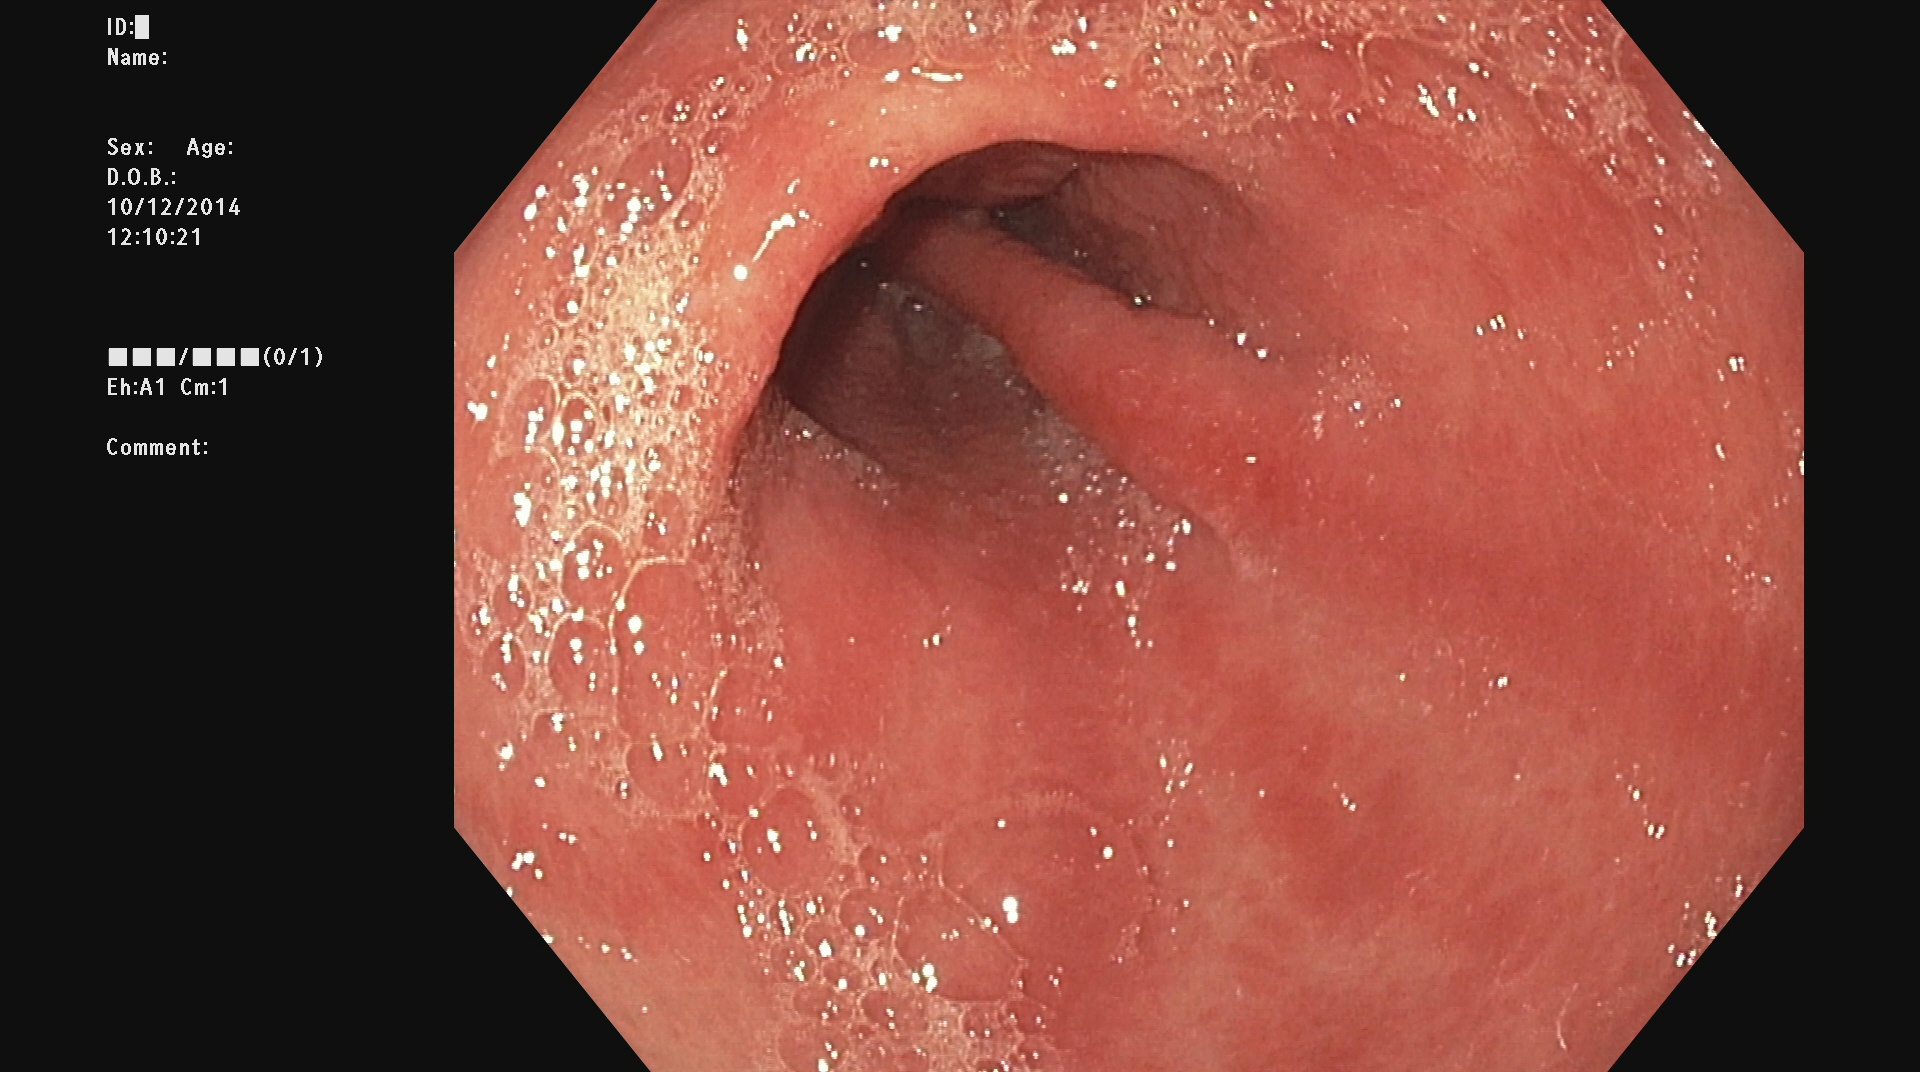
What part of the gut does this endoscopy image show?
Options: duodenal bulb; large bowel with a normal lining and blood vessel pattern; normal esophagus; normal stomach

normal stomach